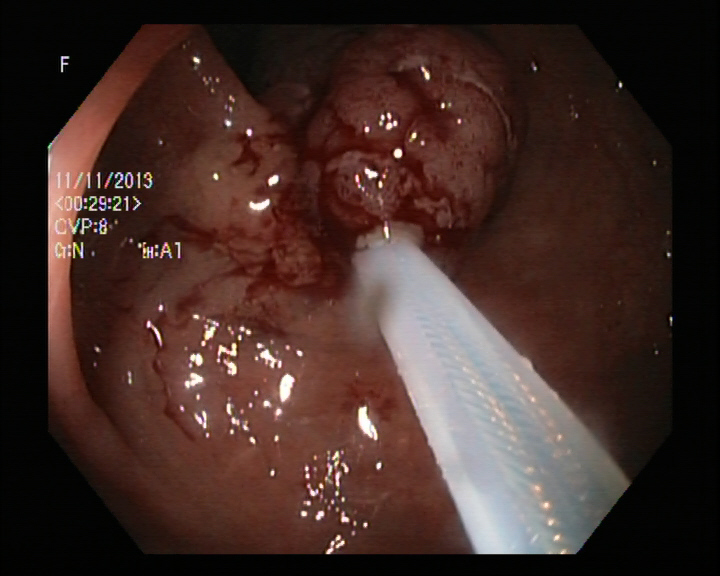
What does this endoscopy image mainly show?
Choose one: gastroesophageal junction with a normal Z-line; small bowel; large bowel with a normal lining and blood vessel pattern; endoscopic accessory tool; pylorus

endoscopic accessory tool